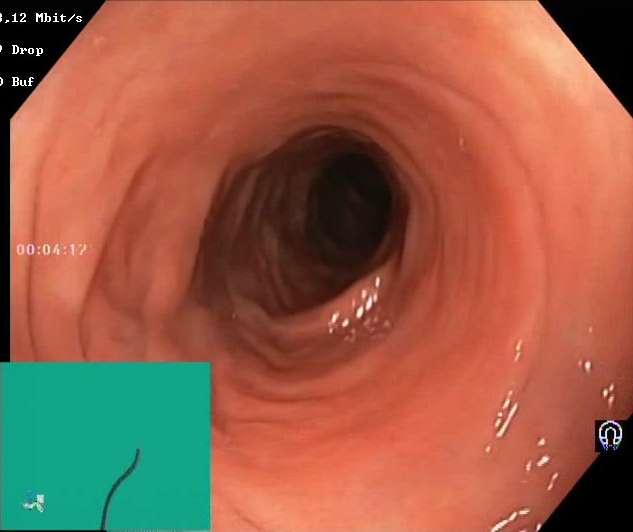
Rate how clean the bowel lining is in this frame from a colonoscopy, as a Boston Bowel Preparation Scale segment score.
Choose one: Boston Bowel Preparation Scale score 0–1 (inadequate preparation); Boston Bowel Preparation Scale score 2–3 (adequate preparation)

Boston Bowel Preparation Scale score 2–3 (adequate preparation)